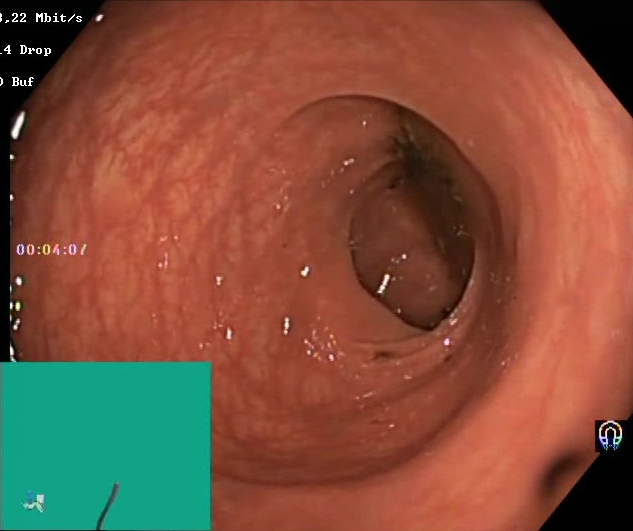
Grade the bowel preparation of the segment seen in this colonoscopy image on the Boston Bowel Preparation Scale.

Boston Bowel Preparation Scale score 0–1 (inadequate preparation)